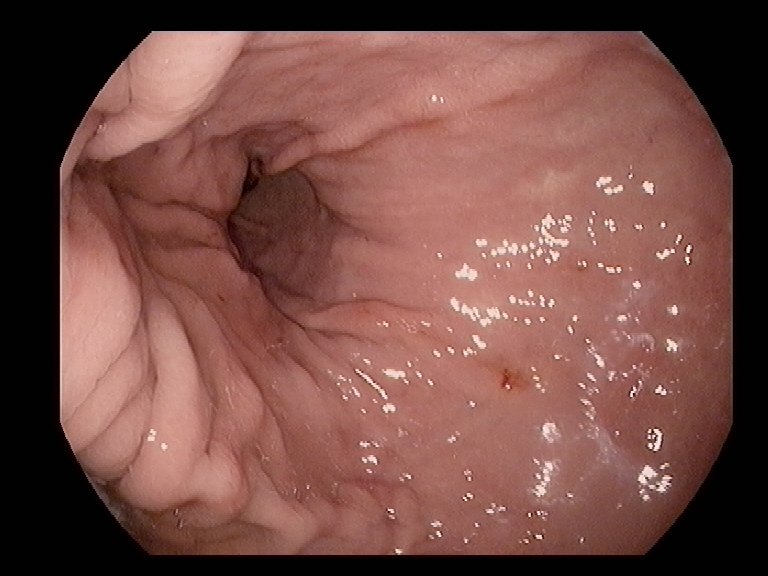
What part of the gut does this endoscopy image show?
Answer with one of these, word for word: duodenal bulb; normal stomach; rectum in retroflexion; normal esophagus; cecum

normal stomach